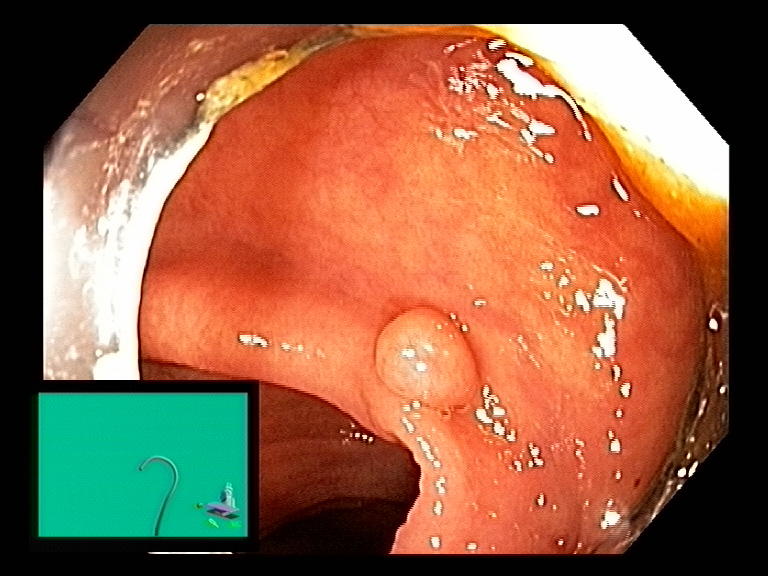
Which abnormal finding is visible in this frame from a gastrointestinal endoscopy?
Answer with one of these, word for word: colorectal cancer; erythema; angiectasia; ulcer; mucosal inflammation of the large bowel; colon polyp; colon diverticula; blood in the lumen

colon polyp